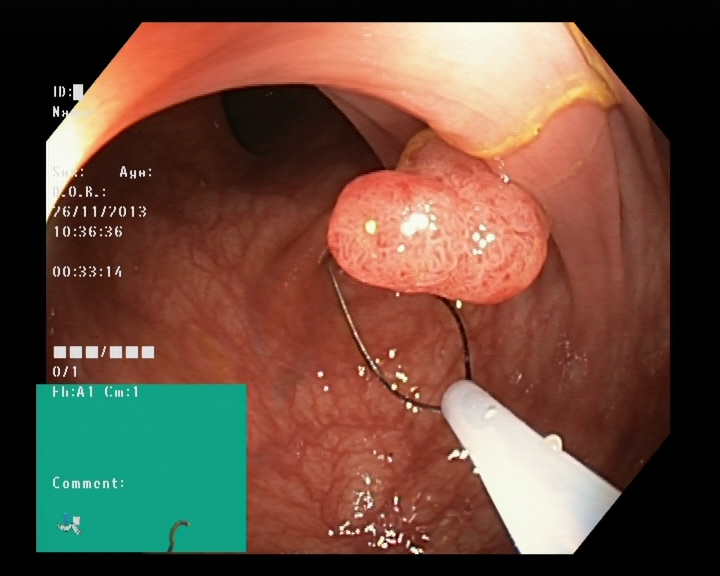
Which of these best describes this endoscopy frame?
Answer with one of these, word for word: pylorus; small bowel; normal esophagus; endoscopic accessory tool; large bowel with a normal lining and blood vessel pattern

endoscopic accessory tool